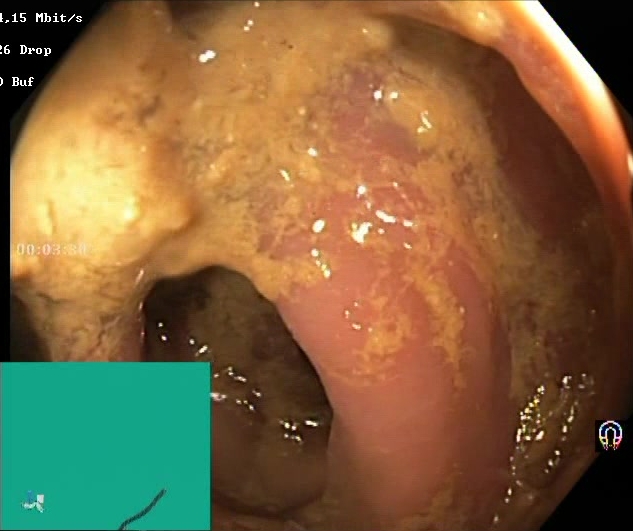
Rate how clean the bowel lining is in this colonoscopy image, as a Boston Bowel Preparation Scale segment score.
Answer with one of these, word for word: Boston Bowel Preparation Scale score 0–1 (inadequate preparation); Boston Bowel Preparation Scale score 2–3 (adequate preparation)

Boston Bowel Preparation Scale score 0–1 (inadequate preparation)